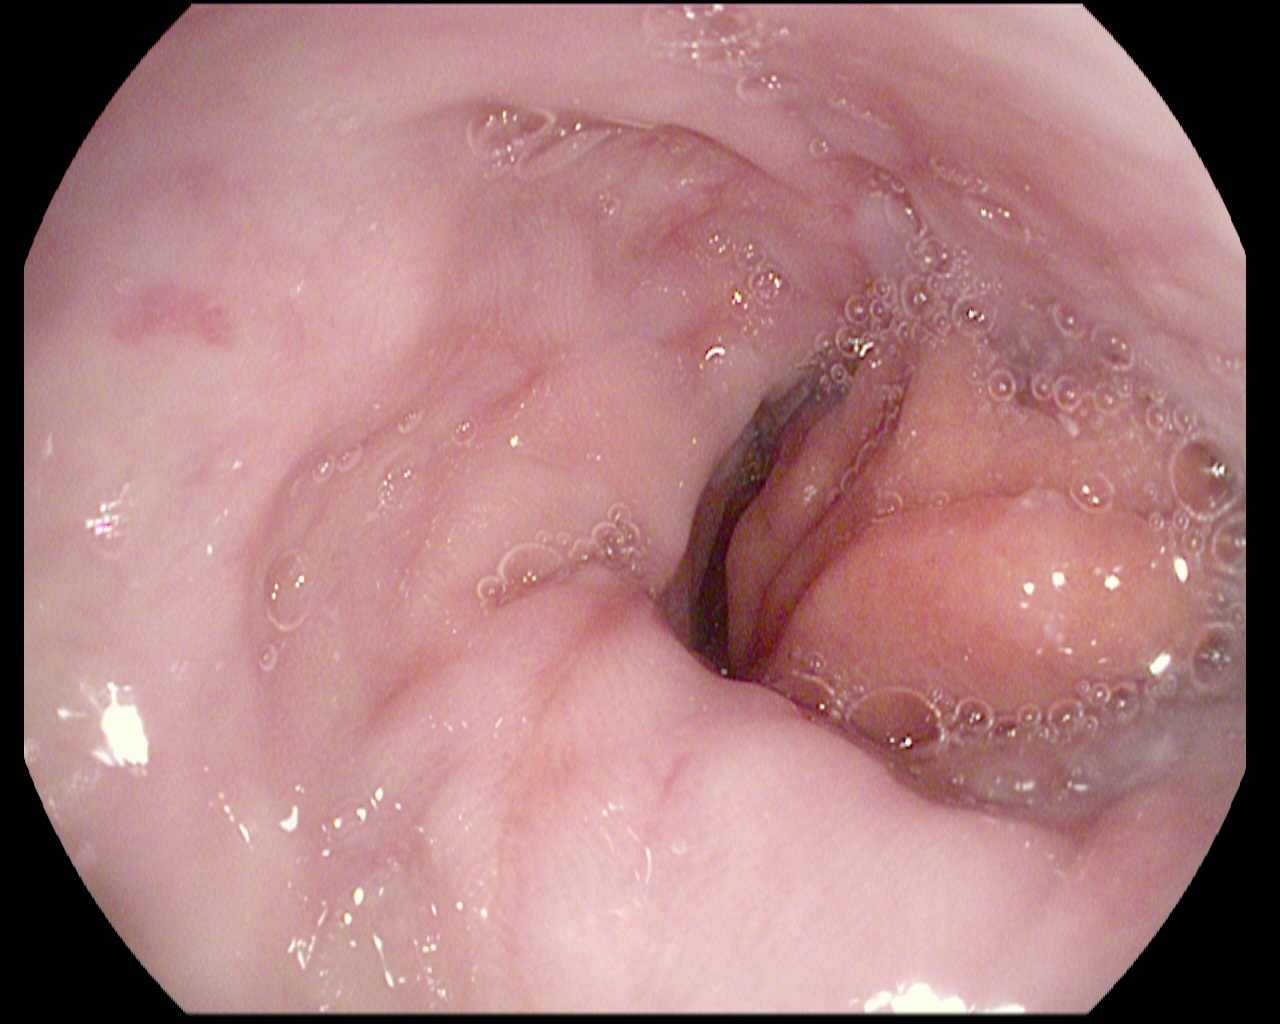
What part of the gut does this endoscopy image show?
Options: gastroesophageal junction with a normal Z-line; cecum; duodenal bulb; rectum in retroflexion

gastroesophageal junction with a normal Z-line